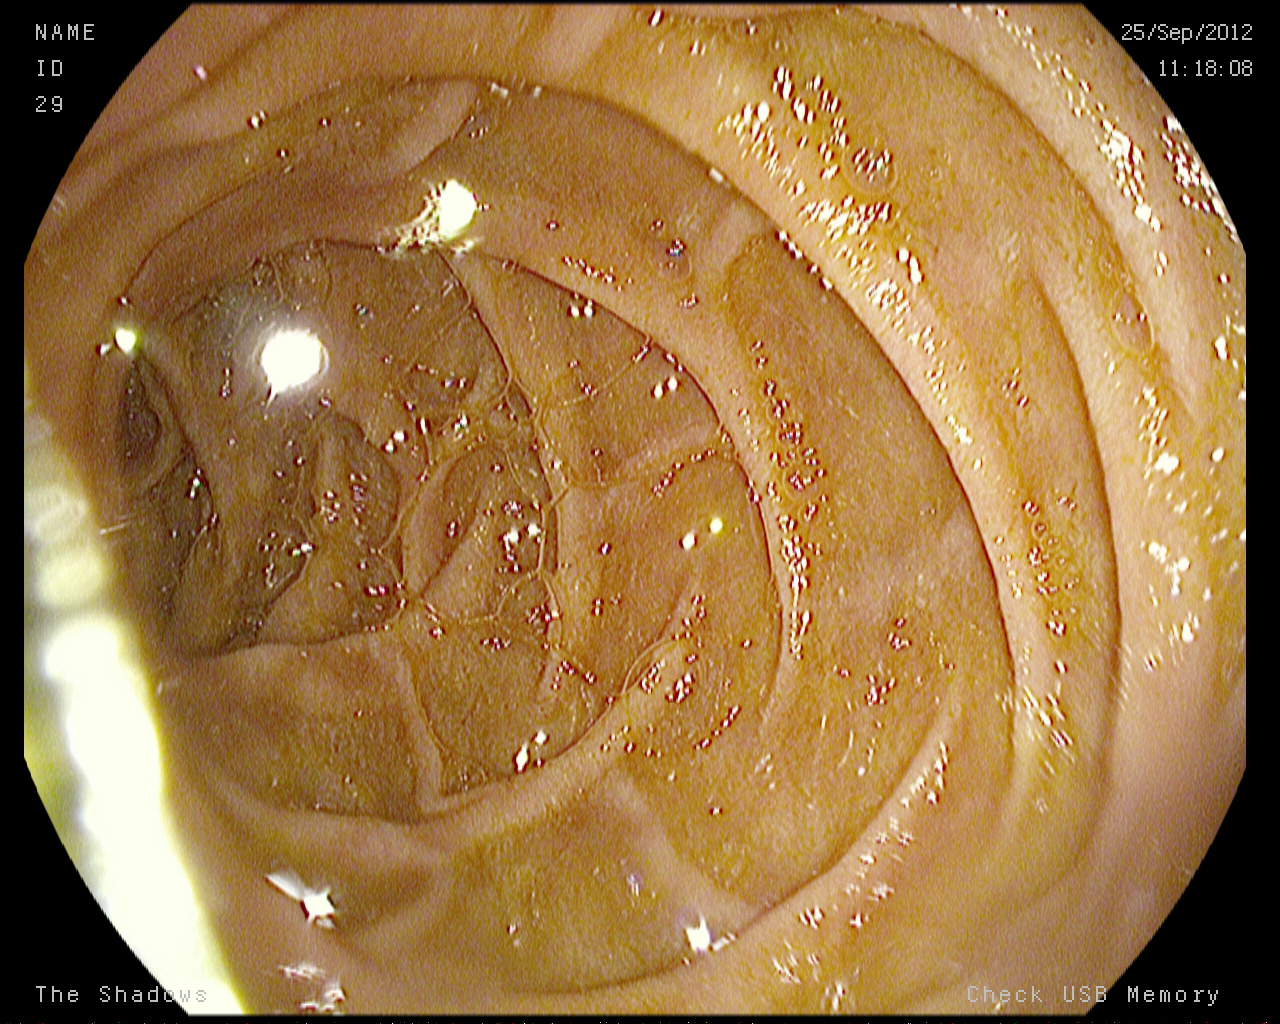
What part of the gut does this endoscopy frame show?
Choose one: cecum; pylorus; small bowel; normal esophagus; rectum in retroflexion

small bowel